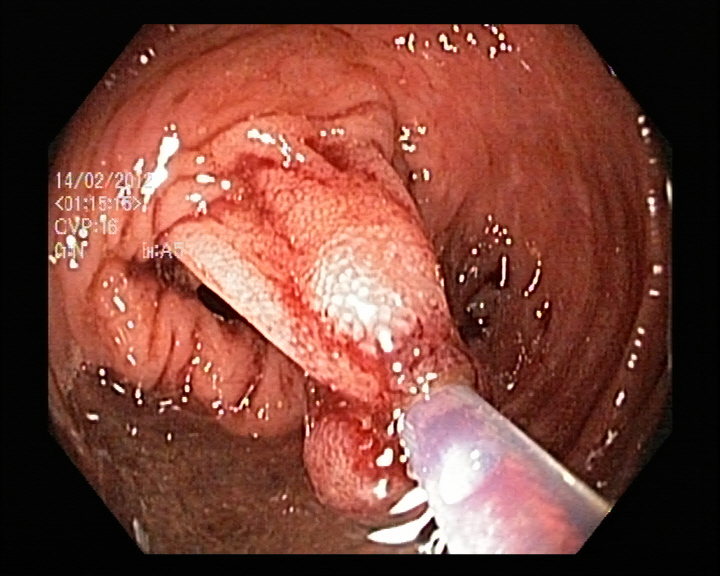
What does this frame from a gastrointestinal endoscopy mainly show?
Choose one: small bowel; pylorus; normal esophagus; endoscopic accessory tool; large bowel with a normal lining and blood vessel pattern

endoscopic accessory tool